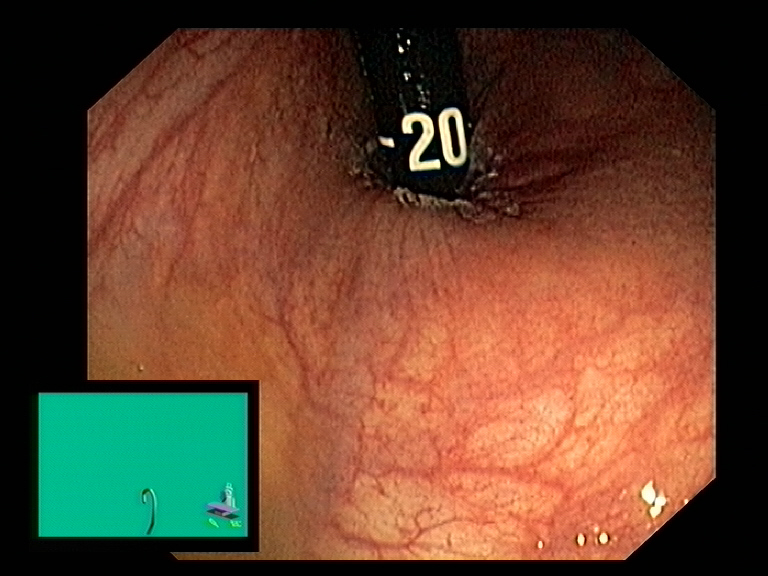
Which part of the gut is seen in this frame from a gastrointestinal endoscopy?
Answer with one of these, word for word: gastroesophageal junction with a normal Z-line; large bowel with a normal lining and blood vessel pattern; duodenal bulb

large bowel with a normal lining and blood vessel pattern